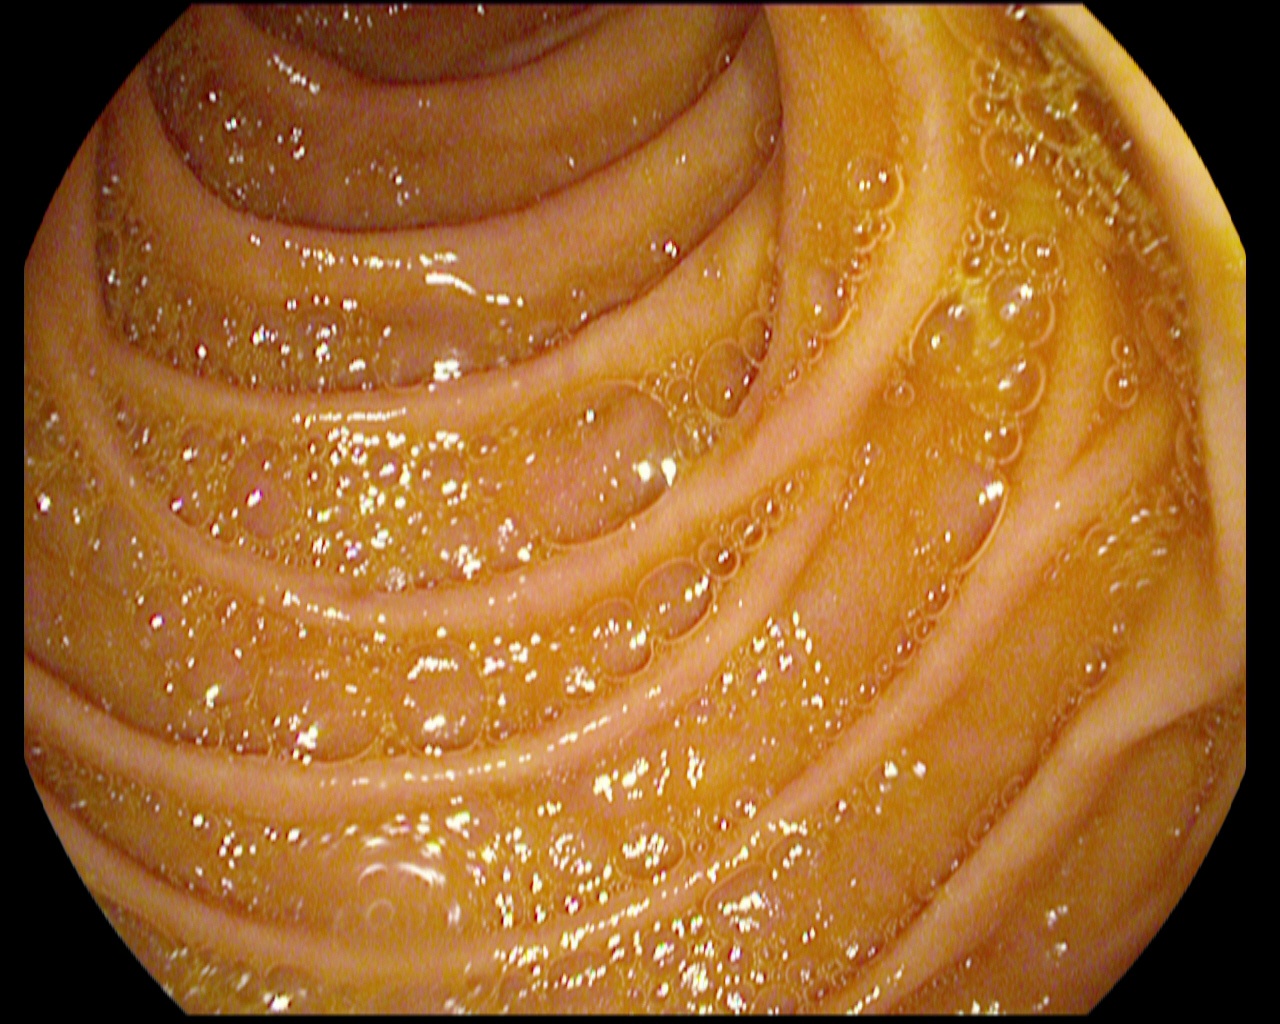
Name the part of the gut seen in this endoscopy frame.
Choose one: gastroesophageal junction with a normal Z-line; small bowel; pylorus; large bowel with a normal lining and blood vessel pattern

small bowel